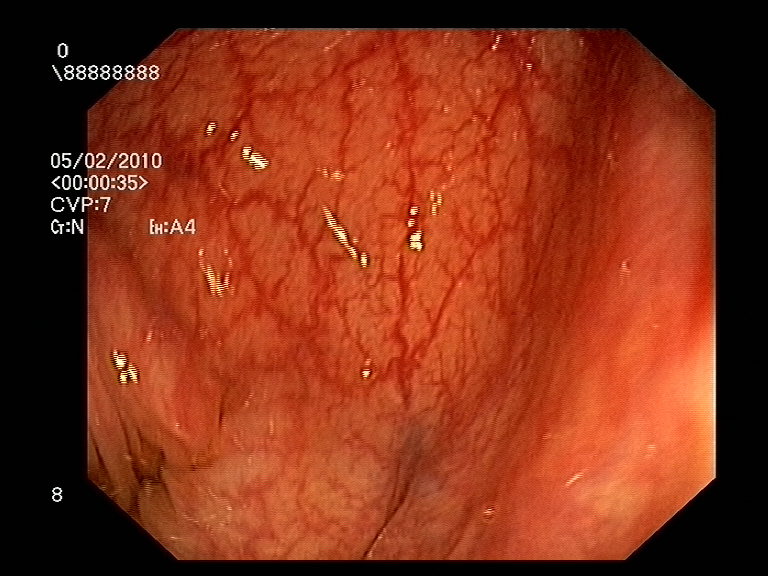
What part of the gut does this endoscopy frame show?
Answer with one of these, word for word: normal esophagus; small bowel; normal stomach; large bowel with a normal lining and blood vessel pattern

large bowel with a normal lining and blood vessel pattern